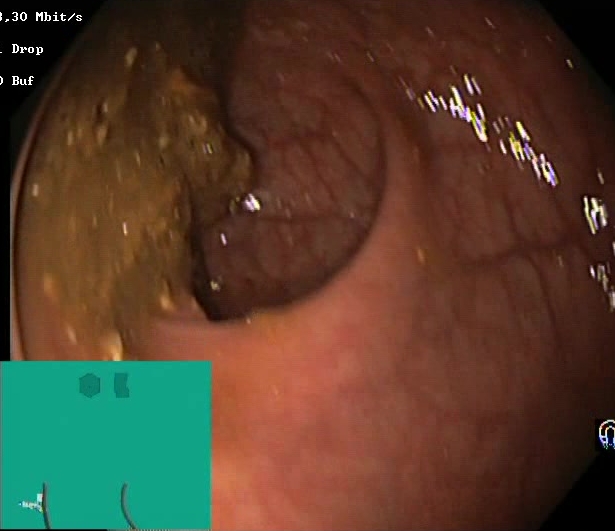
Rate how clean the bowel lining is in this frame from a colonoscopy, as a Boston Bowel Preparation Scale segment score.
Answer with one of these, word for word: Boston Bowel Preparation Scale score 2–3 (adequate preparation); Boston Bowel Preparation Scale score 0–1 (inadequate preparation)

Boston Bowel Preparation Scale score 0–1 (inadequate preparation)